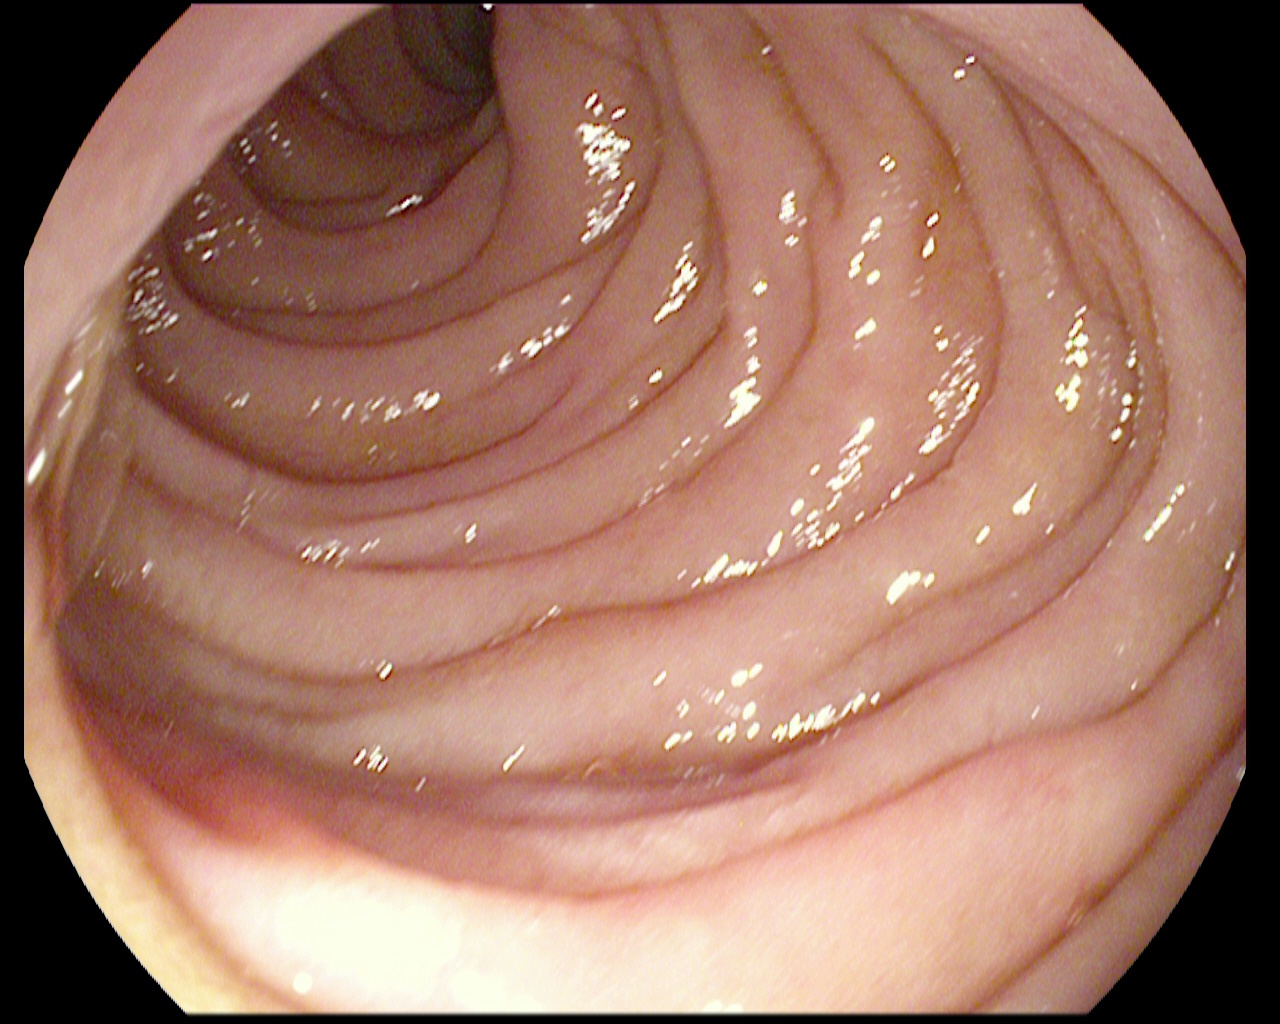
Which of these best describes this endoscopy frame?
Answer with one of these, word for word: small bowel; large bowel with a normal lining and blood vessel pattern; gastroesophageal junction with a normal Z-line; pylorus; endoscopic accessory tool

small bowel